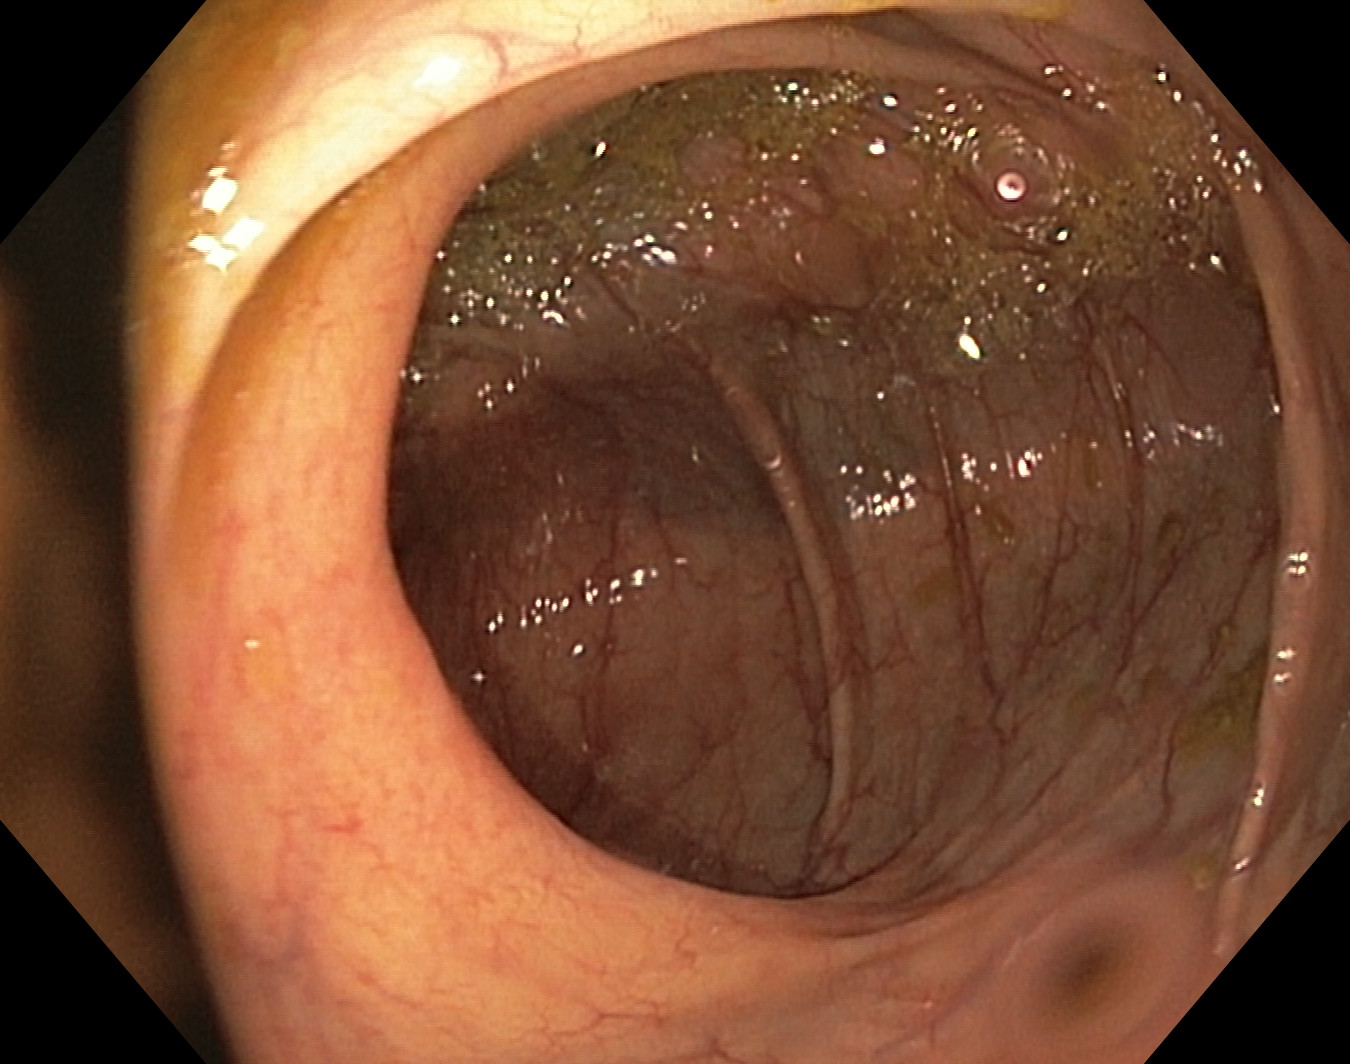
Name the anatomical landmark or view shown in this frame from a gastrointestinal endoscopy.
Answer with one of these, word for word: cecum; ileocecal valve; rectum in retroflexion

ileocecal valve